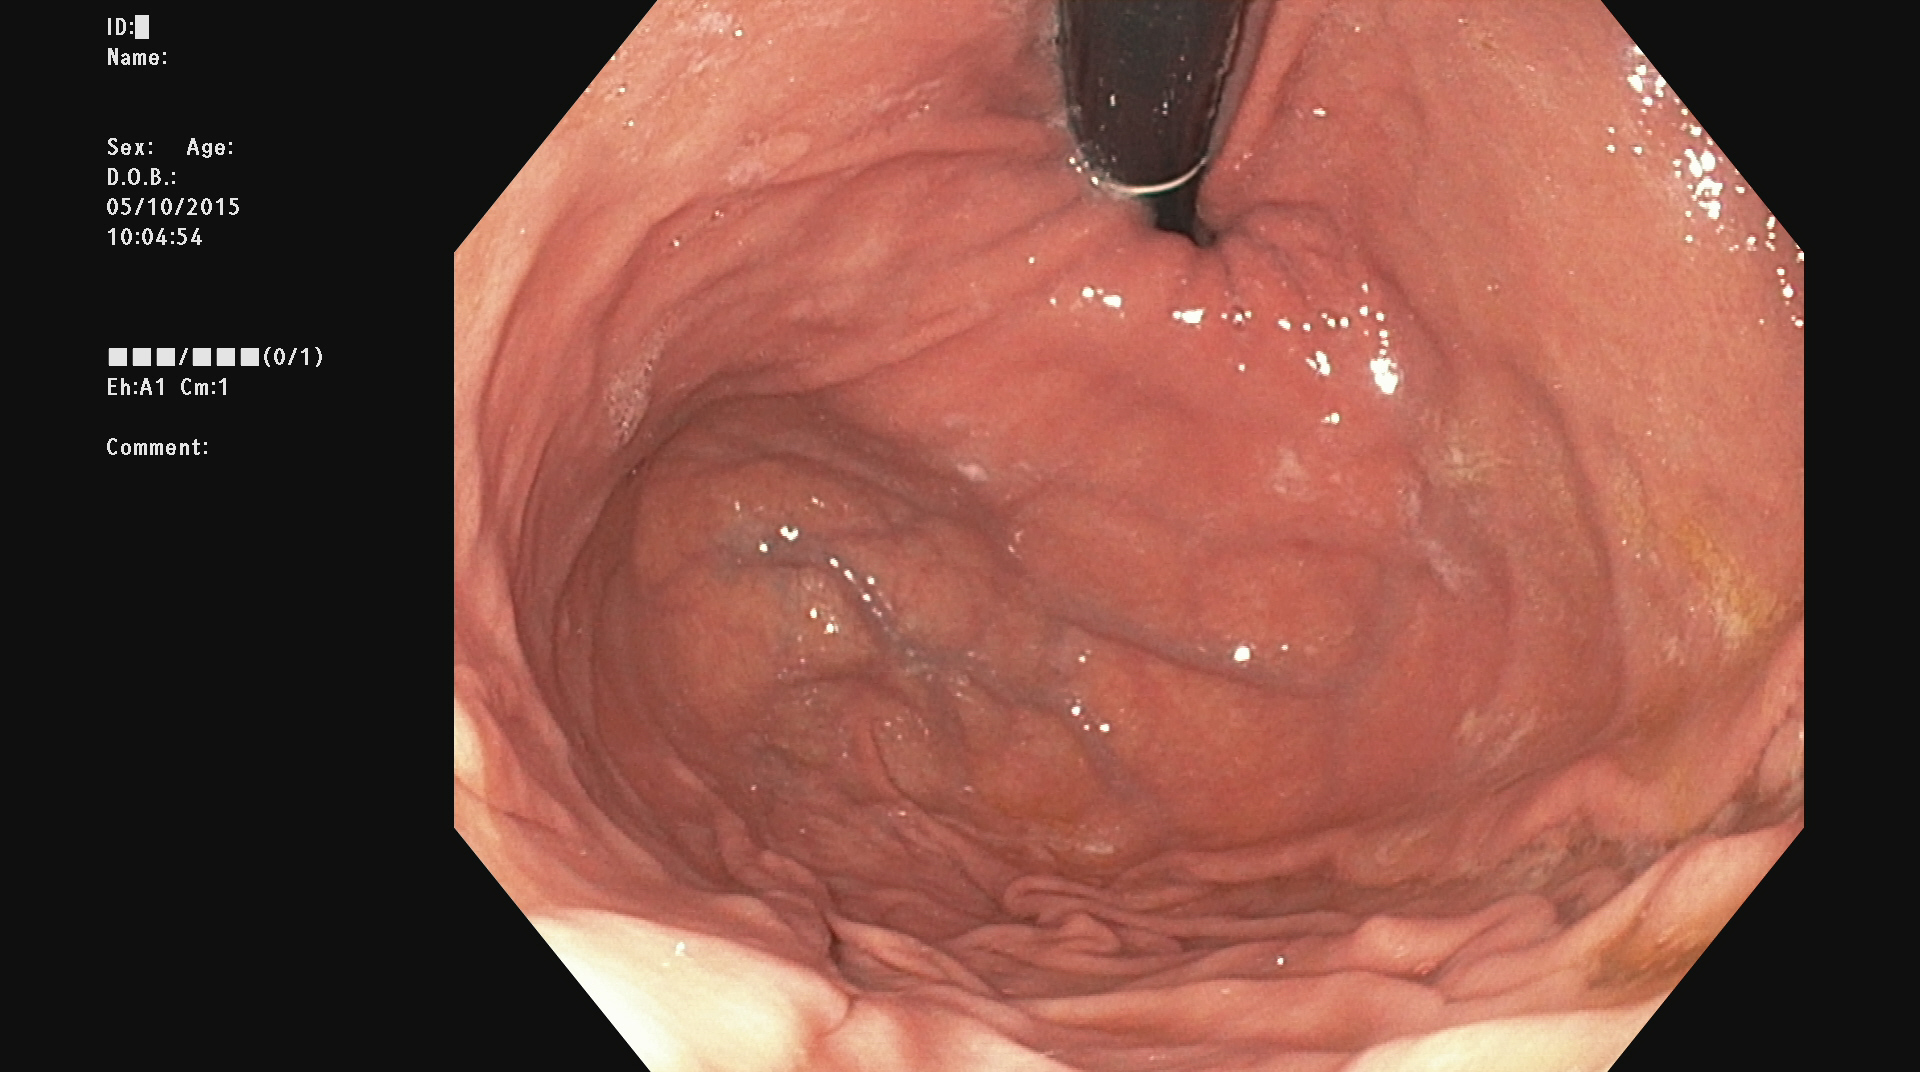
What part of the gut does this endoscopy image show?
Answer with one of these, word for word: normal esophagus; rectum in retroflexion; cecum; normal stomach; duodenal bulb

normal stomach